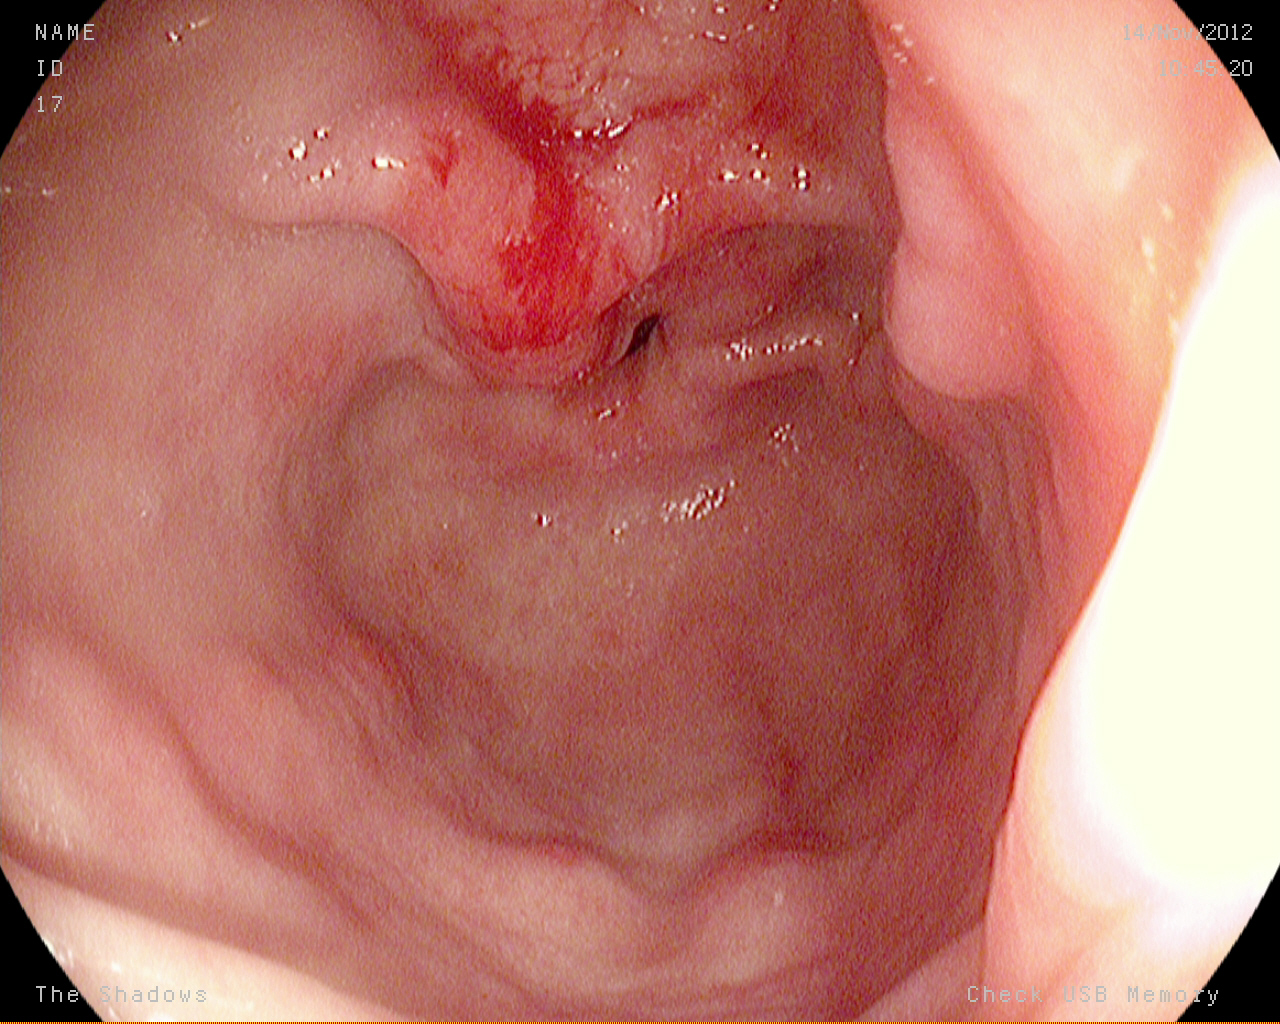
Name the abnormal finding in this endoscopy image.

blood in the lumen